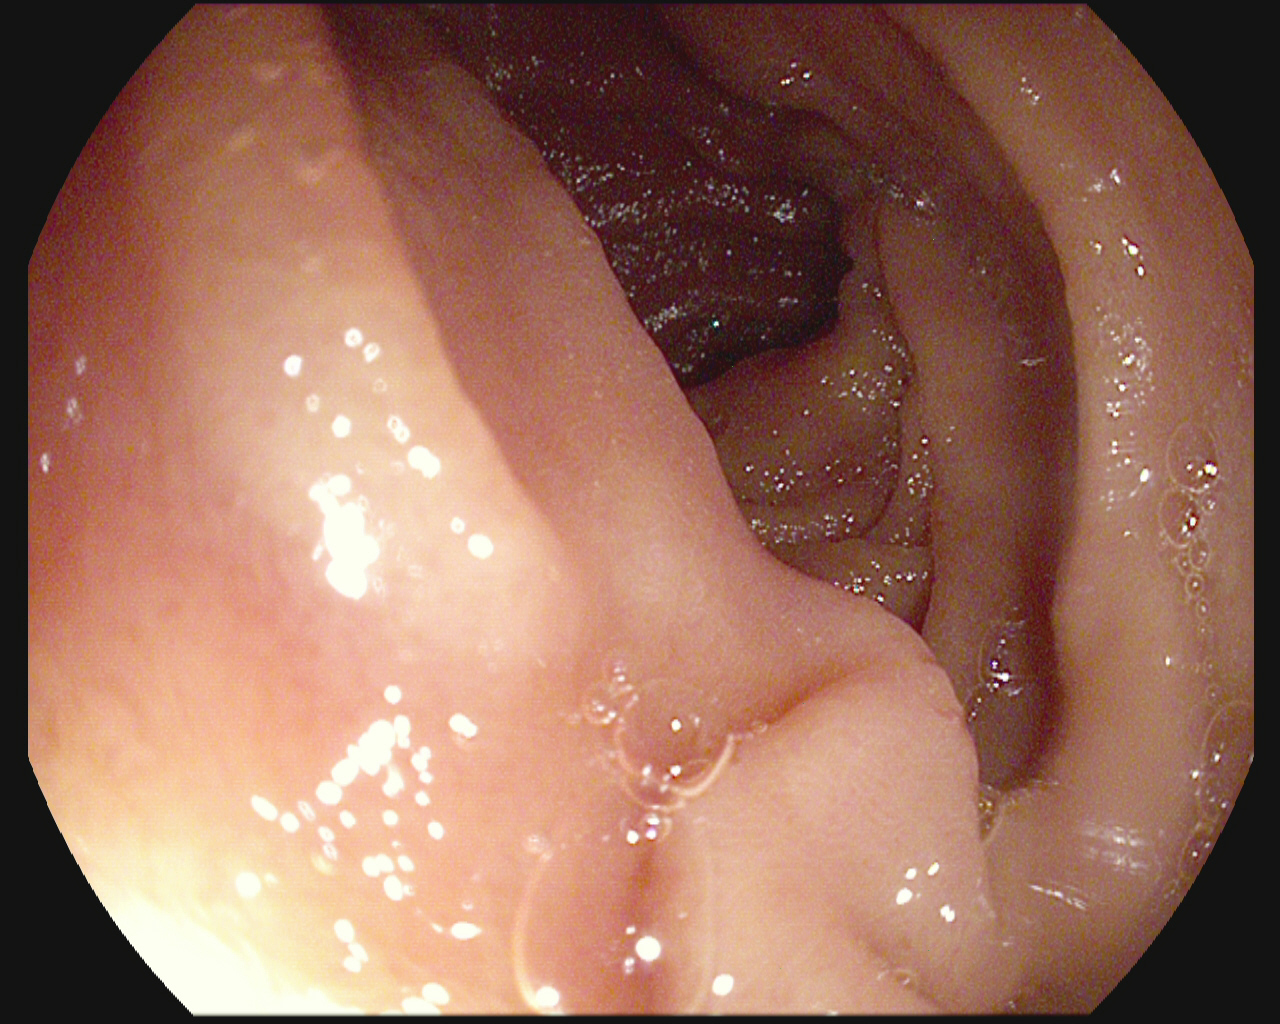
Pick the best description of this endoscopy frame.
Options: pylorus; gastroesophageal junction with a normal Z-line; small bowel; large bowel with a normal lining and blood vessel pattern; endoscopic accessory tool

small bowel